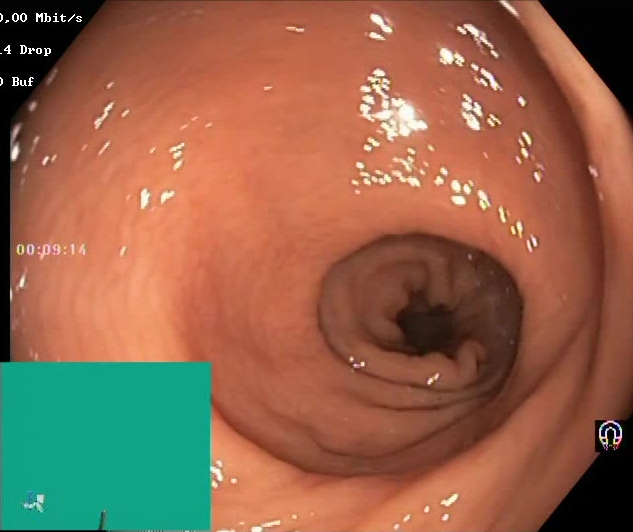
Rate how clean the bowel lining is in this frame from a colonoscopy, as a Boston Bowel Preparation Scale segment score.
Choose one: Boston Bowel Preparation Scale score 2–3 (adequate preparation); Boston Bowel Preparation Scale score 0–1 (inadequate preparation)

Boston Bowel Preparation Scale score 2–3 (adequate preparation)